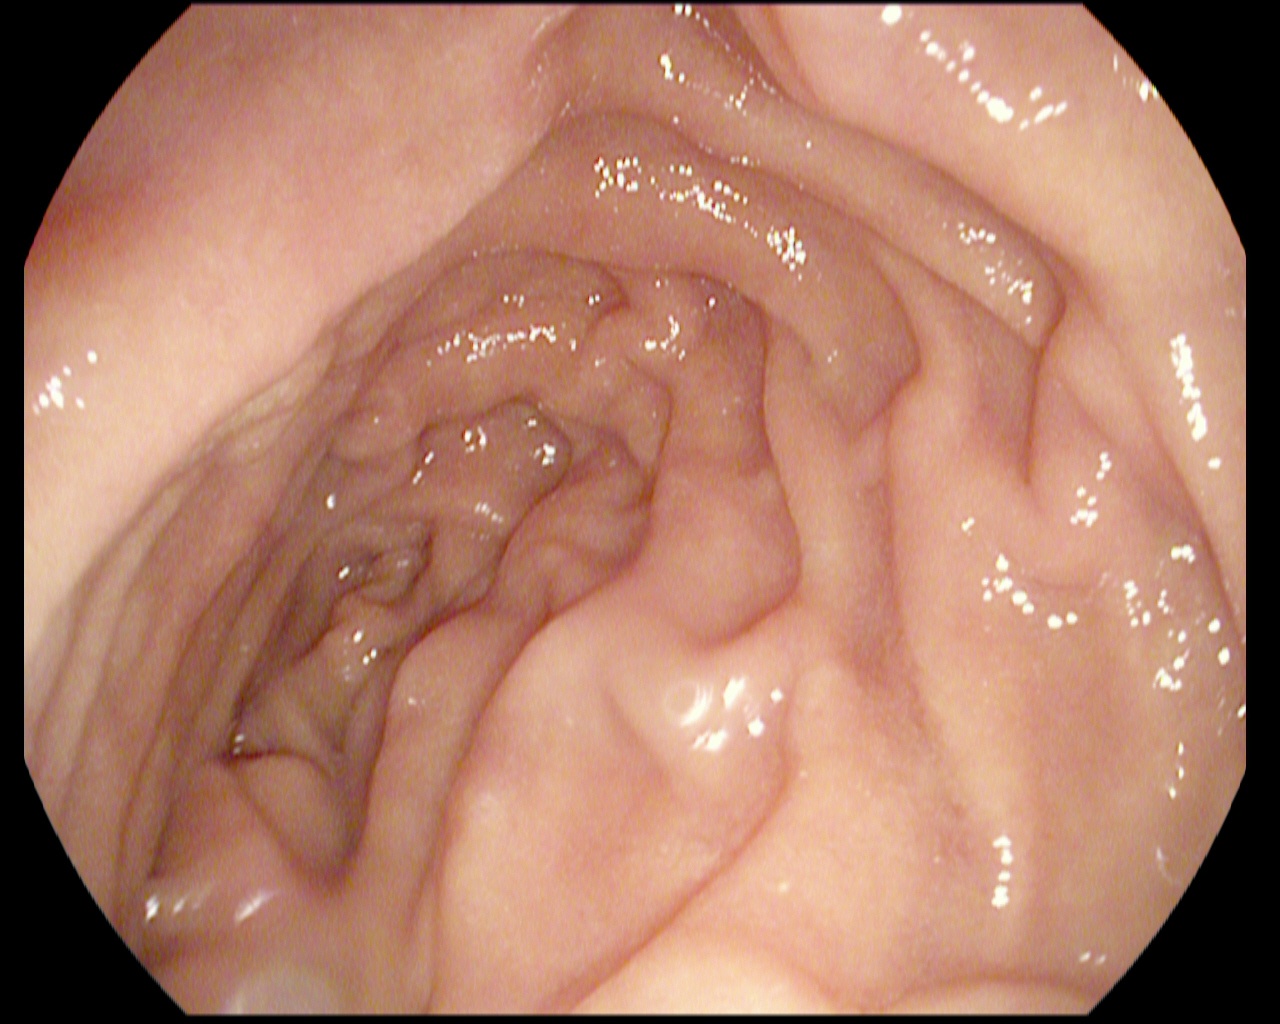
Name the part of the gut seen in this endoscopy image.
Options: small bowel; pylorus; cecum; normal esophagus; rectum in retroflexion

small bowel